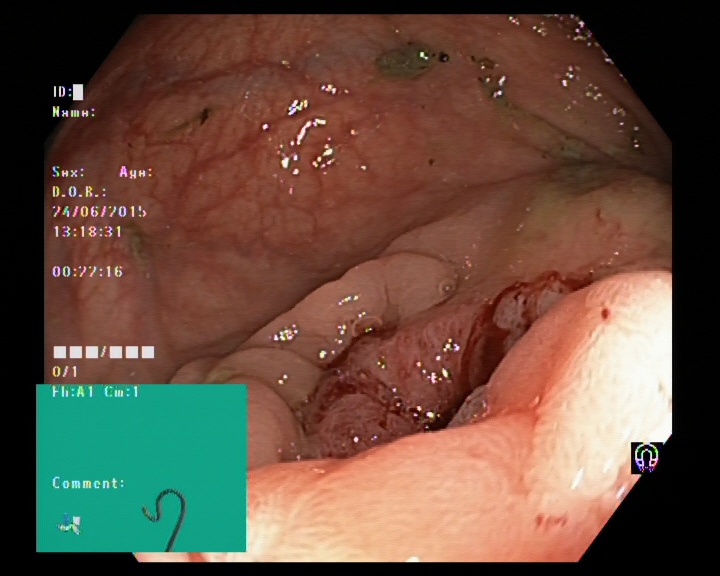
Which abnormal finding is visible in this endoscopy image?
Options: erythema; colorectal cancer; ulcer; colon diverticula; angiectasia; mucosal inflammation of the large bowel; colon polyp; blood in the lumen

colorectal cancer